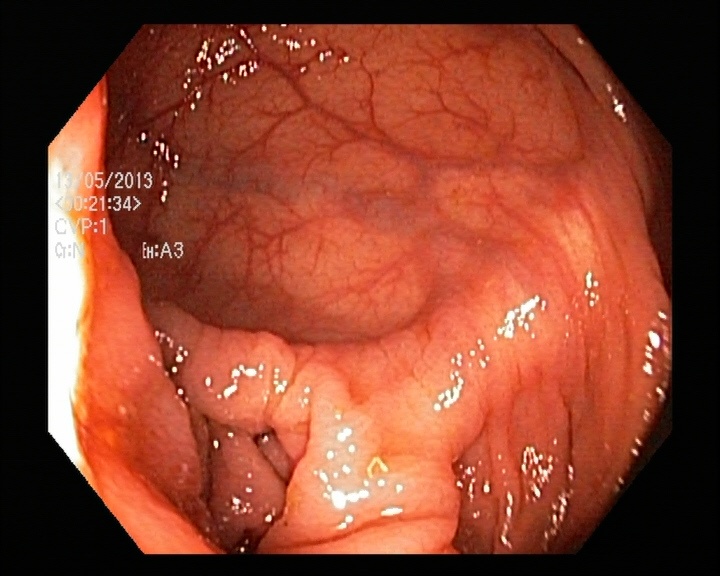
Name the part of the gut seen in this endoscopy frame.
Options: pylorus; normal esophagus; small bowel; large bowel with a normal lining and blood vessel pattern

large bowel with a normal lining and blood vessel pattern